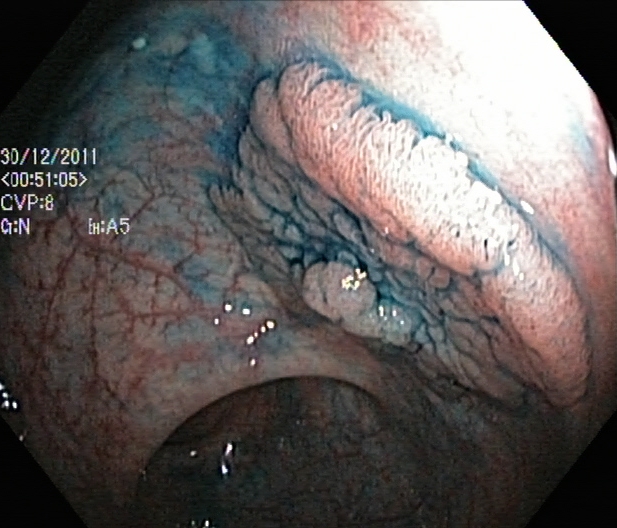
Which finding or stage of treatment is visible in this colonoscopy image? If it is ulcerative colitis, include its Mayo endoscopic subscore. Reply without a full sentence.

dyed and lifted polyp (pre-resection)